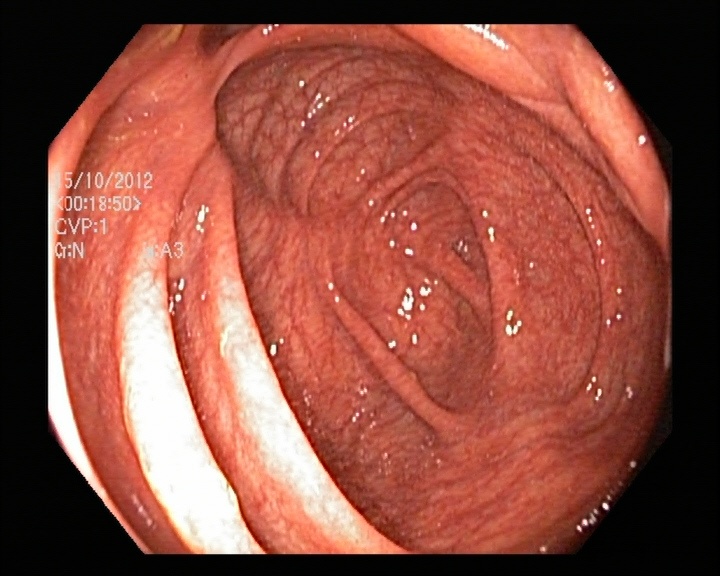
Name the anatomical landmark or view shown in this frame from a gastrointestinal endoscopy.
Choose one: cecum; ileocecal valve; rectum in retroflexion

cecum